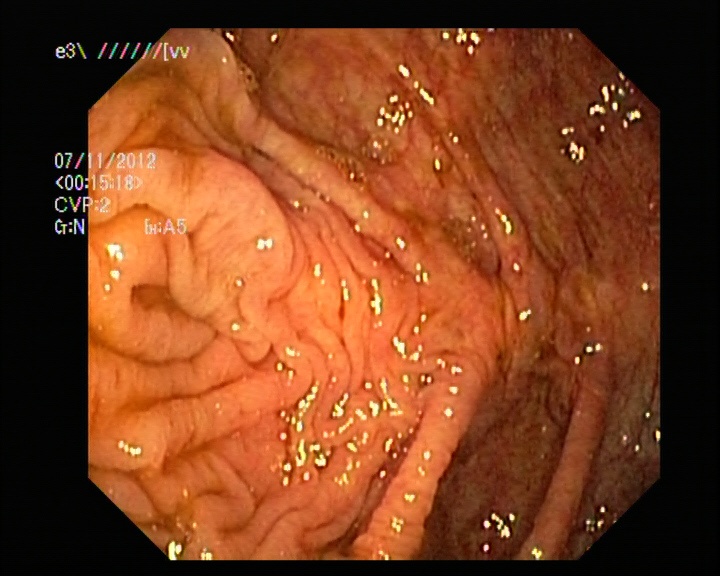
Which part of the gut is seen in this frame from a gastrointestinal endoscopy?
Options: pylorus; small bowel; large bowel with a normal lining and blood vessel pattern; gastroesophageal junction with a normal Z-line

large bowel with a normal lining and blood vessel pattern